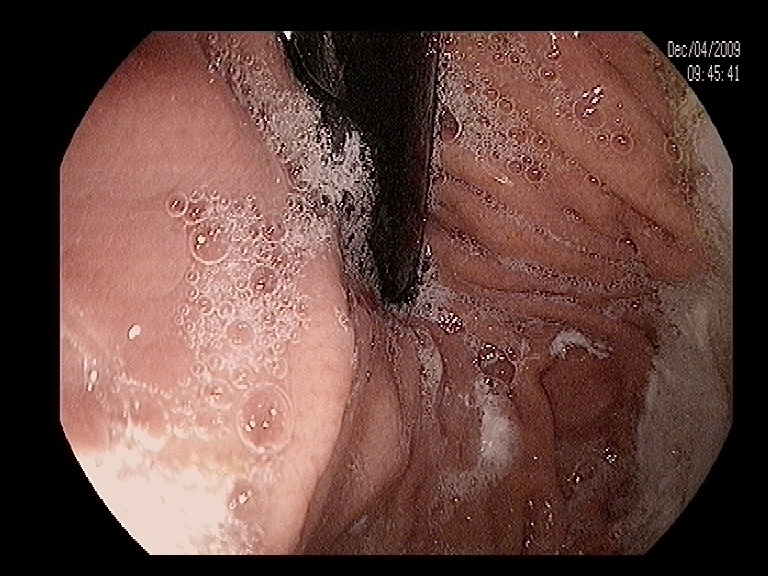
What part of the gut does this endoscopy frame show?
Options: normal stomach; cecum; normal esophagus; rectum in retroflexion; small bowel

normal stomach